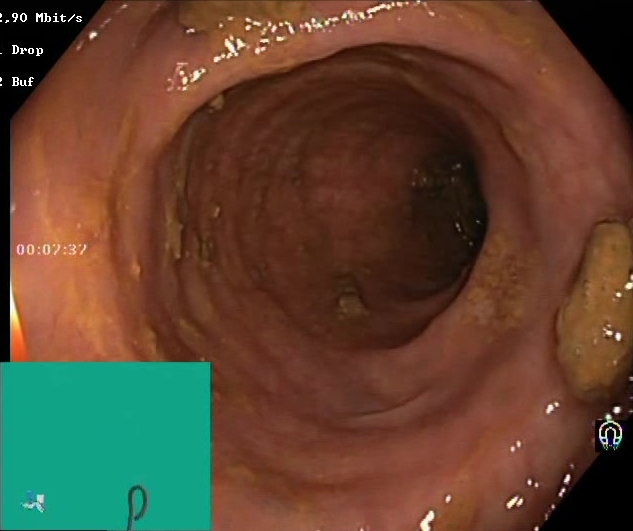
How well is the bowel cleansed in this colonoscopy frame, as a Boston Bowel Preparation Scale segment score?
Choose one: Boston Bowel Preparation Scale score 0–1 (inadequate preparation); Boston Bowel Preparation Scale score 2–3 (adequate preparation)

Boston Bowel Preparation Scale score 2–3 (adequate preparation)